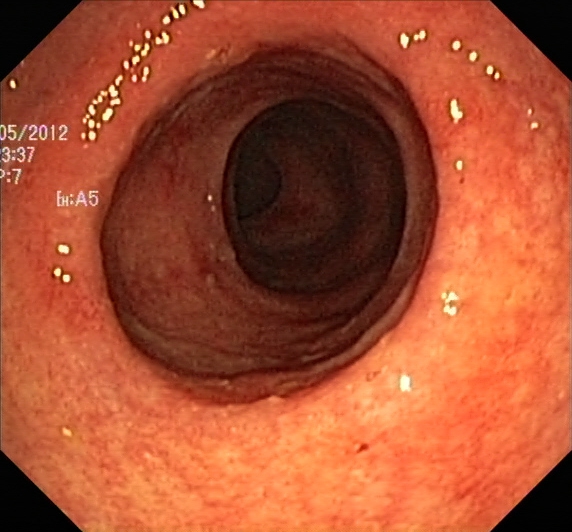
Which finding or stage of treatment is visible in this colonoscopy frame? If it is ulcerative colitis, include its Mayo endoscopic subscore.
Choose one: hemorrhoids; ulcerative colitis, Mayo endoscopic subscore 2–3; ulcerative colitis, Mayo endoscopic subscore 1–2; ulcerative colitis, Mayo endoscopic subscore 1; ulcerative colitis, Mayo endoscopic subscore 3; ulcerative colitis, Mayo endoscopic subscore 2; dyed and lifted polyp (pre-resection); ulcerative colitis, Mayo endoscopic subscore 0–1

ulcerative colitis, Mayo endoscopic subscore 1